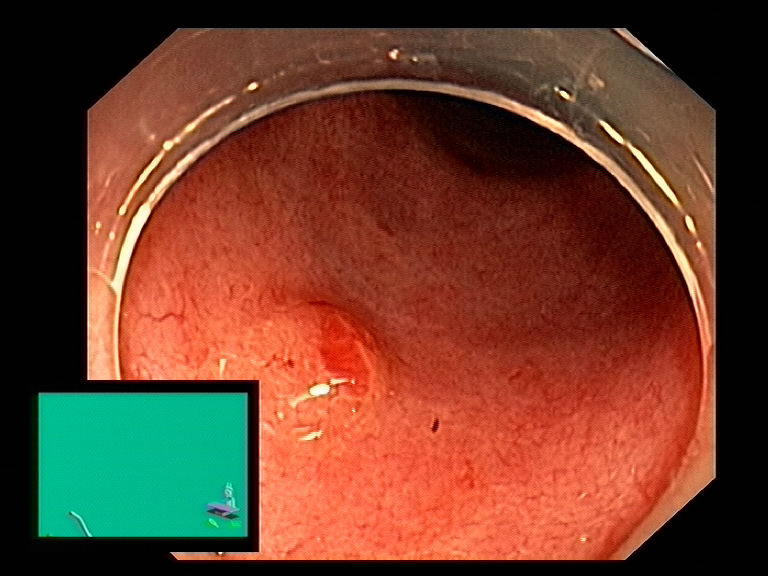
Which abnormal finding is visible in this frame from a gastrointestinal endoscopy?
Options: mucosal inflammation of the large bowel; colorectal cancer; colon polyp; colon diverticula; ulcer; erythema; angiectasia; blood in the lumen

colon polyp